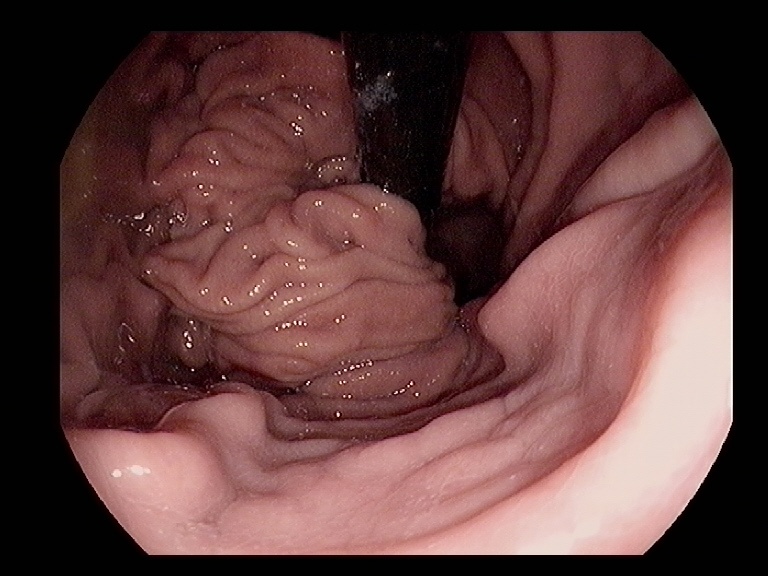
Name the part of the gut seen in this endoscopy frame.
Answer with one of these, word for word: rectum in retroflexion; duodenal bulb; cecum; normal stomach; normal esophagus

normal stomach